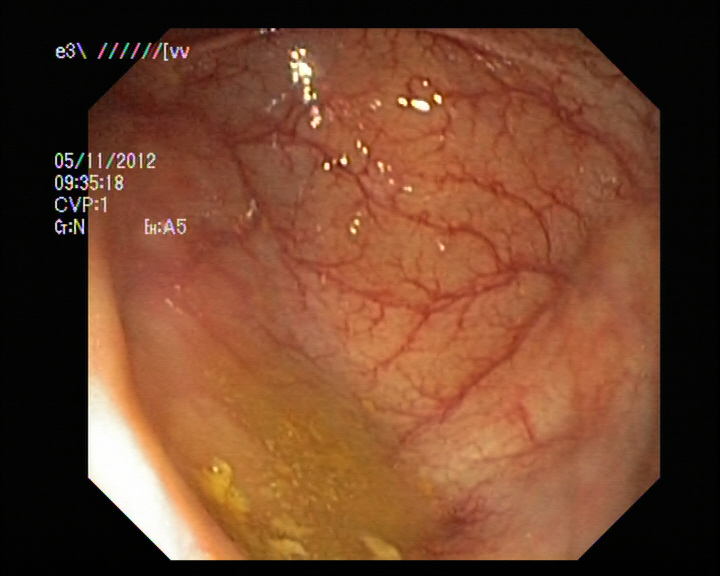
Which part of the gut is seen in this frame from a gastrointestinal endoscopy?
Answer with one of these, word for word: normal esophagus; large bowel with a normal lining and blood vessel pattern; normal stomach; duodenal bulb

large bowel with a normal lining and blood vessel pattern